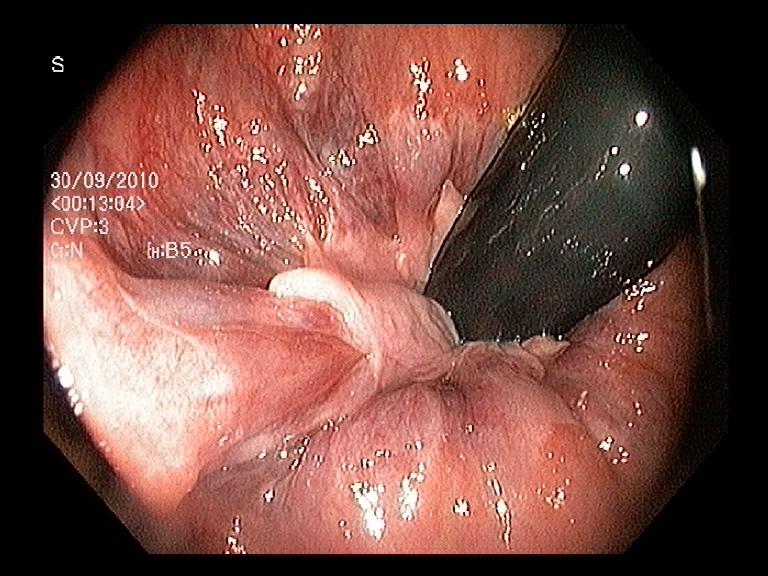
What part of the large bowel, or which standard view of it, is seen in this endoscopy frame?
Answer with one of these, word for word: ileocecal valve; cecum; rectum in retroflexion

rectum in retroflexion